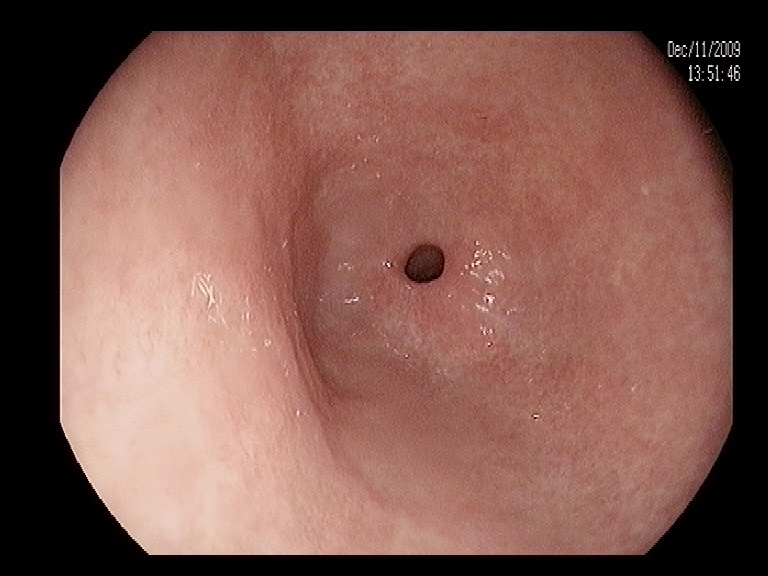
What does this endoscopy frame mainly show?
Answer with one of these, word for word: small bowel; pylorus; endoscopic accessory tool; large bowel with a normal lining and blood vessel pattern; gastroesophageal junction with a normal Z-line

pylorus